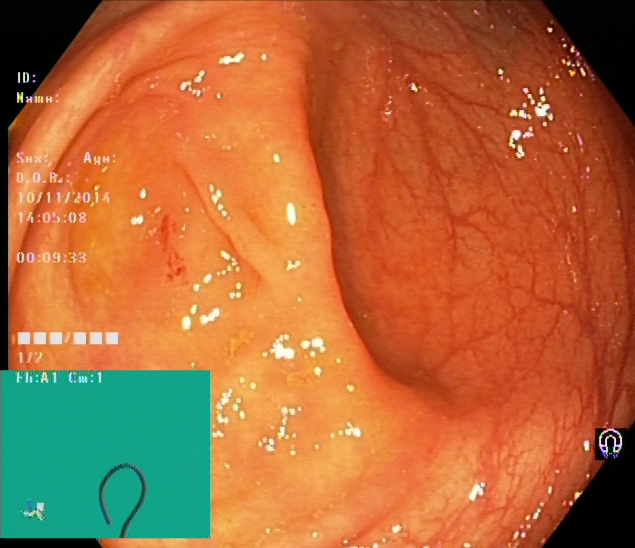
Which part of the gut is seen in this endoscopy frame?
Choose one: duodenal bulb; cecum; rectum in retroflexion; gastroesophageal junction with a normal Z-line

cecum